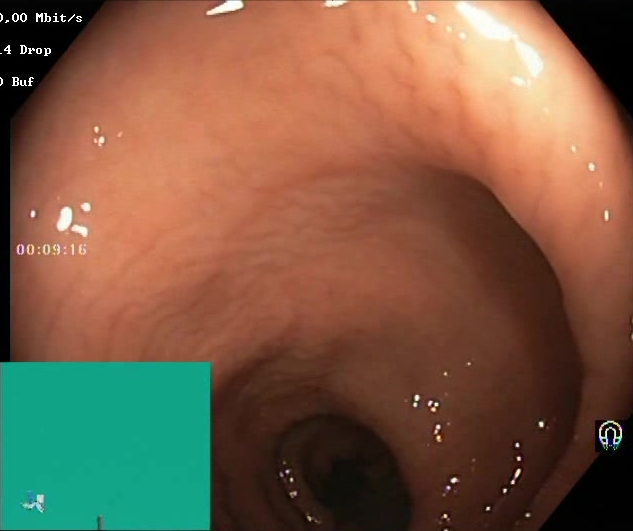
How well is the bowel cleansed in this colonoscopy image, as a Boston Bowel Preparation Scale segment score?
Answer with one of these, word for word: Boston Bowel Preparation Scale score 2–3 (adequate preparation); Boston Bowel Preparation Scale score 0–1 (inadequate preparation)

Boston Bowel Preparation Scale score 2–3 (adequate preparation)